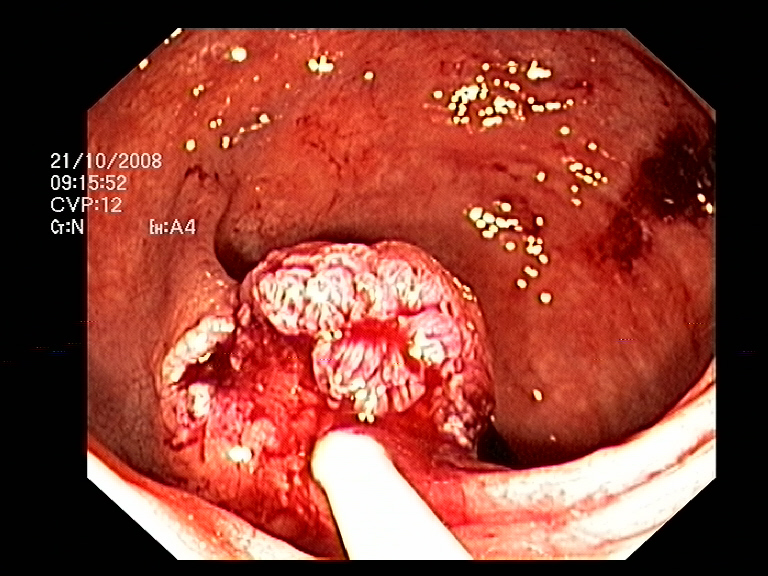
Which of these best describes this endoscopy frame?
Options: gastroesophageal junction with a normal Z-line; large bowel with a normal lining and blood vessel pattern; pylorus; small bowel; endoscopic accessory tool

endoscopic accessory tool